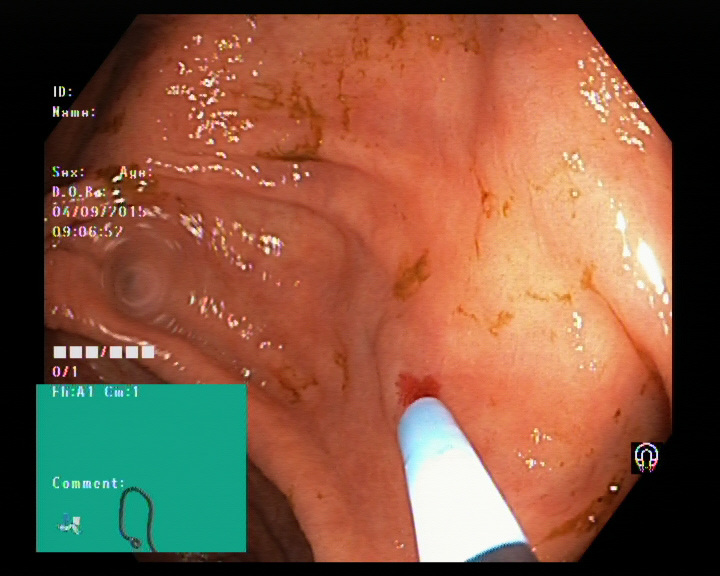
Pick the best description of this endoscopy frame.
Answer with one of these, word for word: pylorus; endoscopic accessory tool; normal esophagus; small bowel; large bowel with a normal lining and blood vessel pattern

endoscopic accessory tool